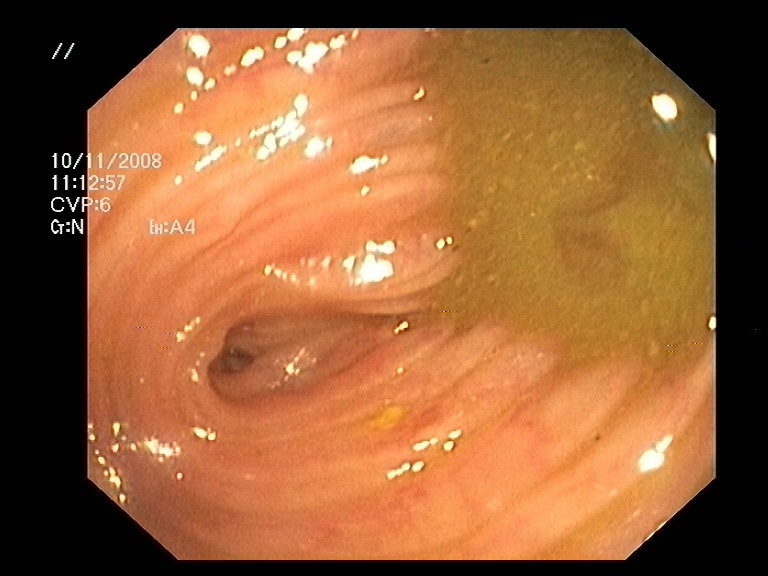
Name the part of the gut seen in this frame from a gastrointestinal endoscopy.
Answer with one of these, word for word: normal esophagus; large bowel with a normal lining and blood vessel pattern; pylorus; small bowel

large bowel with a normal lining and blood vessel pattern